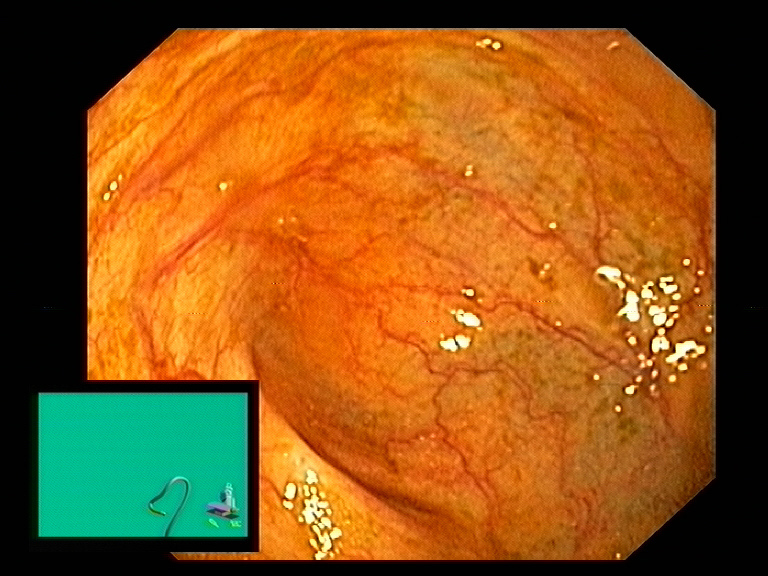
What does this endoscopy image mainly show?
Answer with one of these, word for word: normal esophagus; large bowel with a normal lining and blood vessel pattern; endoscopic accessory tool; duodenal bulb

large bowel with a normal lining and blood vessel pattern